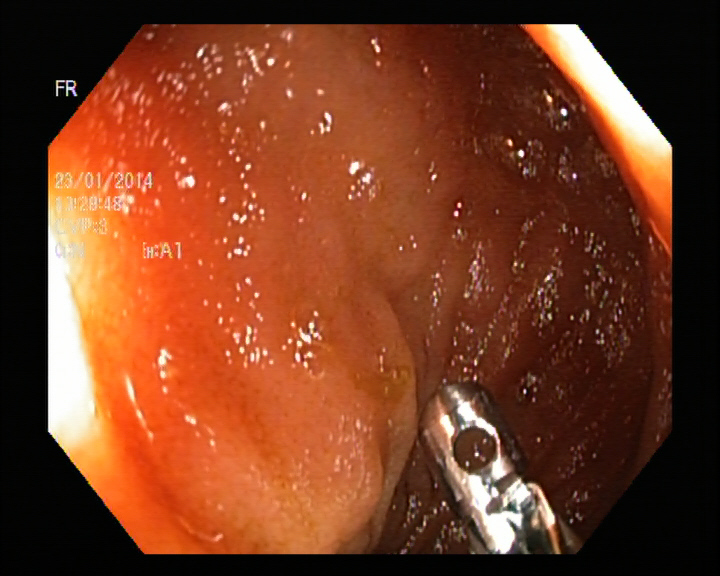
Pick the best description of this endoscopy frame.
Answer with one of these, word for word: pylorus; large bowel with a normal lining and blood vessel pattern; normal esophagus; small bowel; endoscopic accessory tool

endoscopic accessory tool